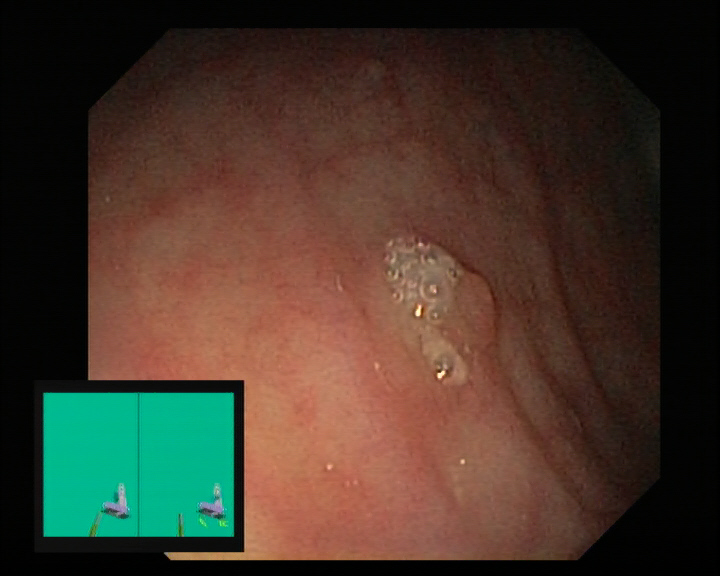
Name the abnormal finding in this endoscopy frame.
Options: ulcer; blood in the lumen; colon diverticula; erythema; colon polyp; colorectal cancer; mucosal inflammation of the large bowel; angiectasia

colon polyp